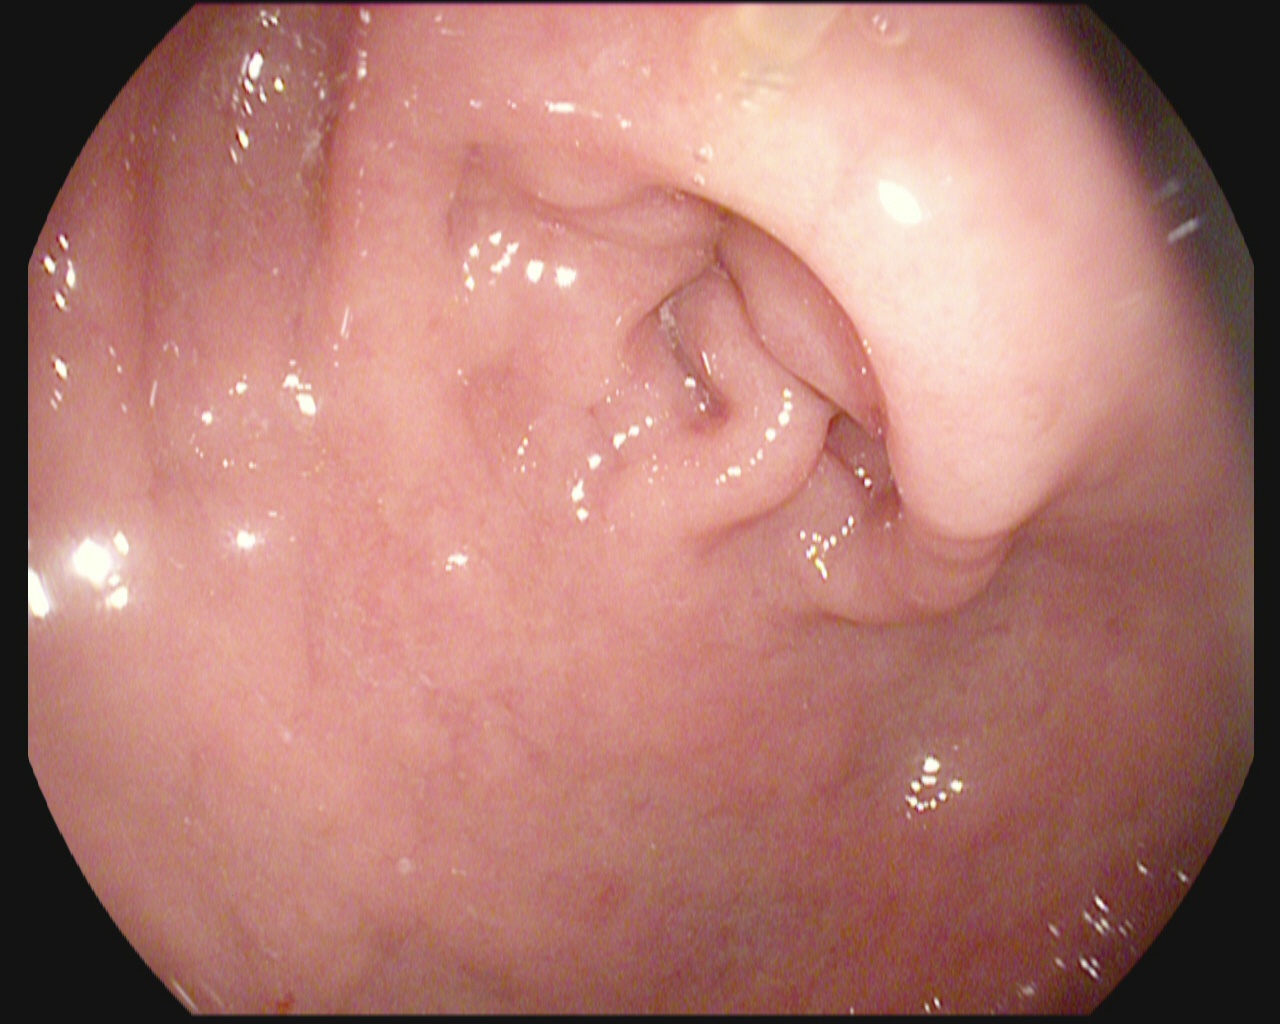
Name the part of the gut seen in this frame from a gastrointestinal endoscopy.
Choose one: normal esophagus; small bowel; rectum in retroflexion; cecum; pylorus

pylorus